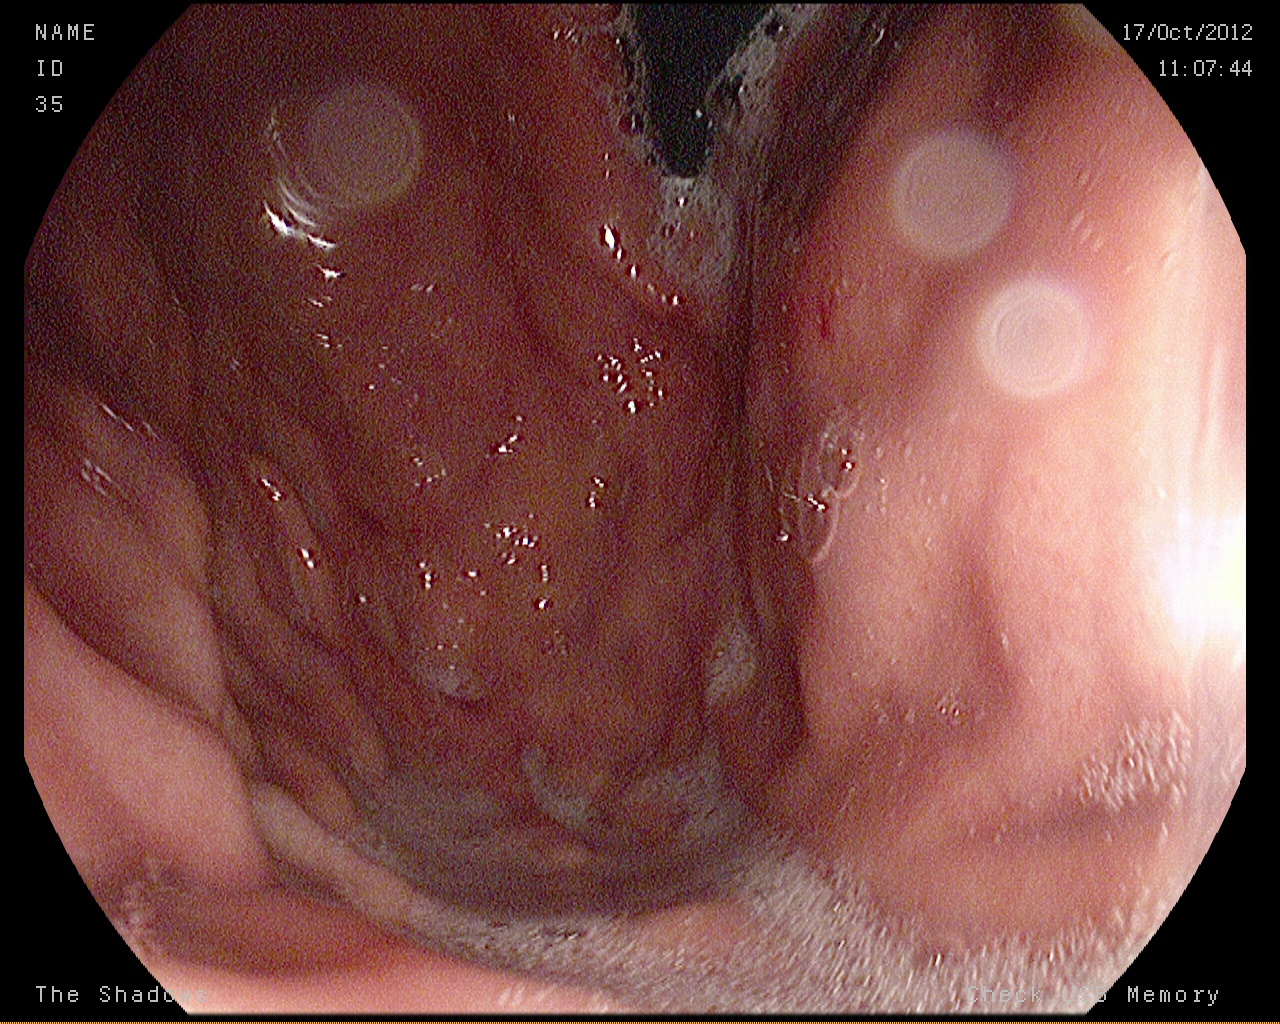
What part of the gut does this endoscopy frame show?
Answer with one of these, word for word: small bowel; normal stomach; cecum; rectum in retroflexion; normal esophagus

normal stomach